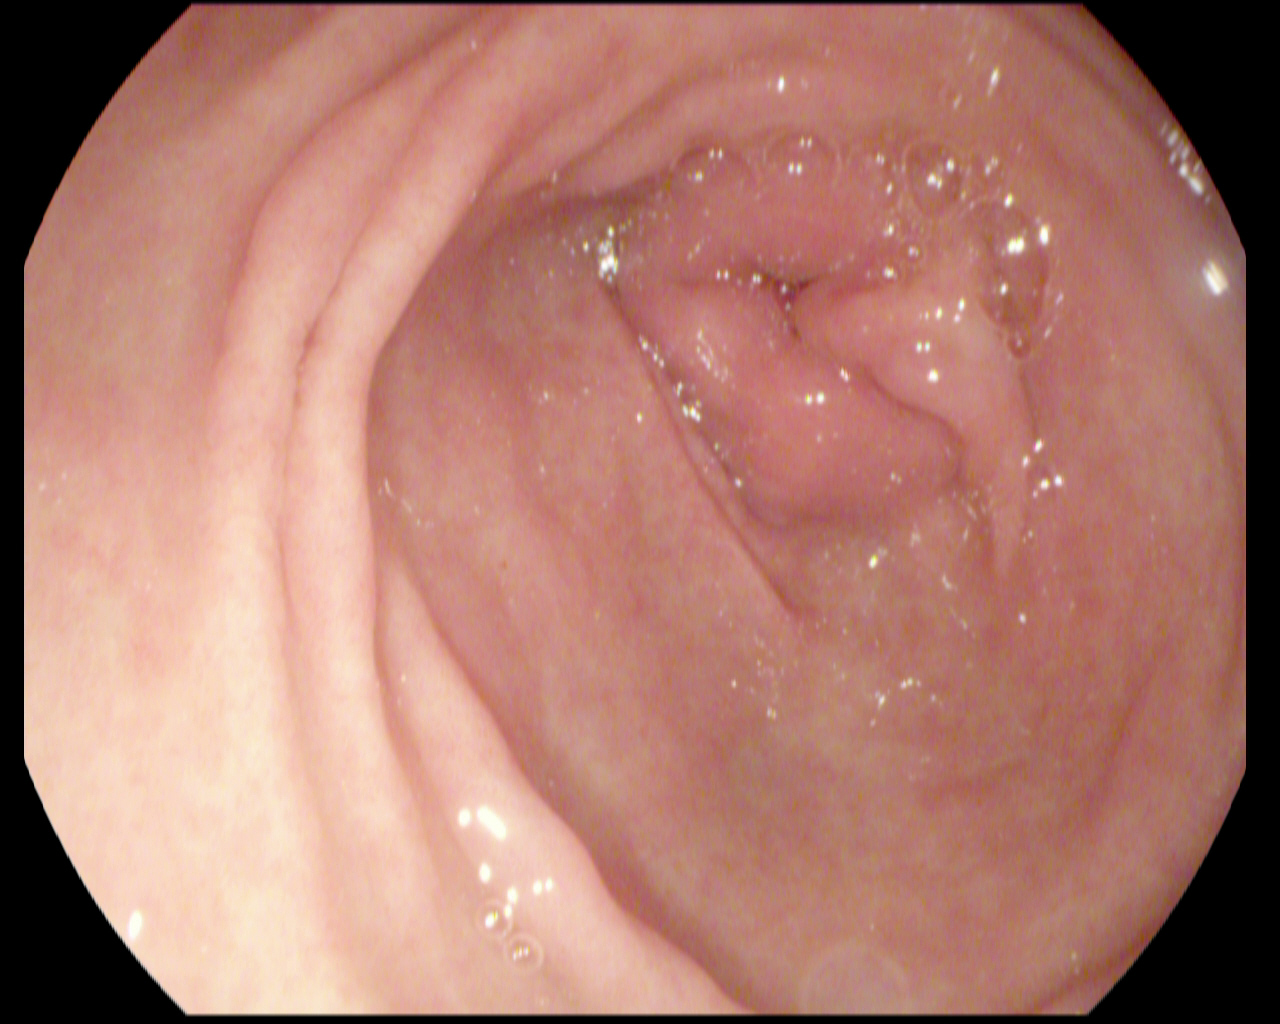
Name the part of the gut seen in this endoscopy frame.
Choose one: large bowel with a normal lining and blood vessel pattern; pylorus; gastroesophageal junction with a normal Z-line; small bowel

pylorus